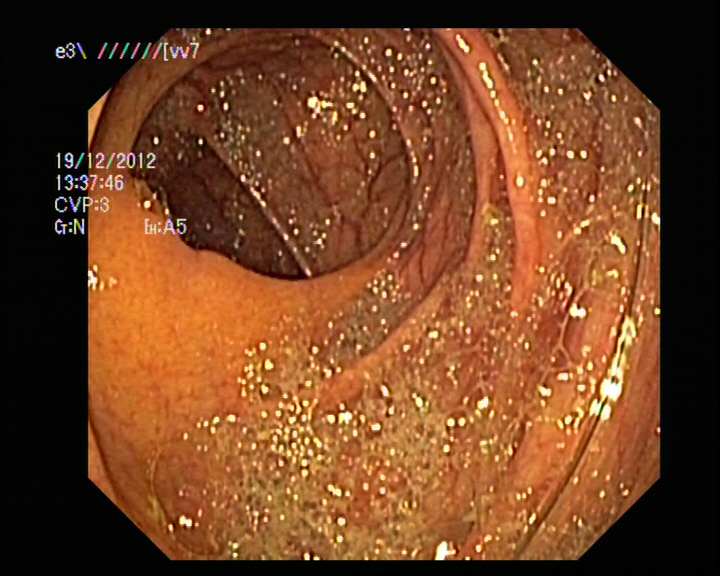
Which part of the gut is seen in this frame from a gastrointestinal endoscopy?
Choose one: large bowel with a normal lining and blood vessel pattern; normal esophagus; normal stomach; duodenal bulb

large bowel with a normal lining and blood vessel pattern